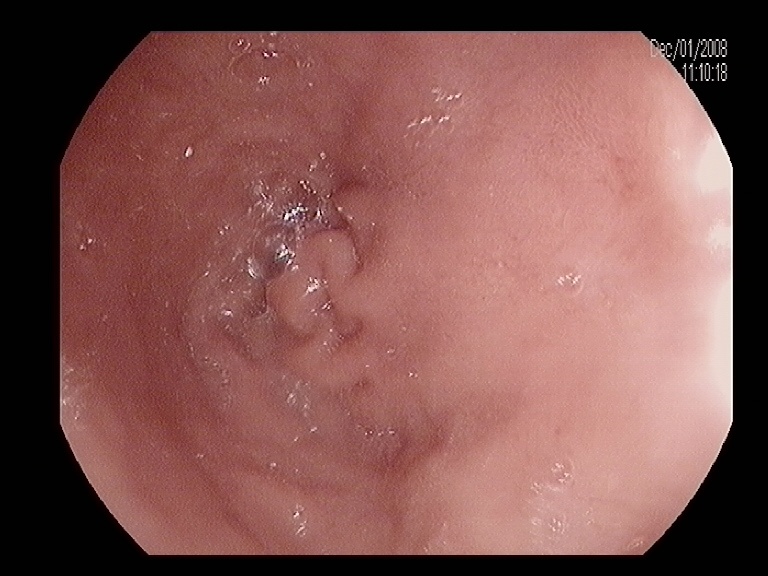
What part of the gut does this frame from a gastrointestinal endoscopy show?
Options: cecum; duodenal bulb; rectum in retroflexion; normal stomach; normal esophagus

normal stomach